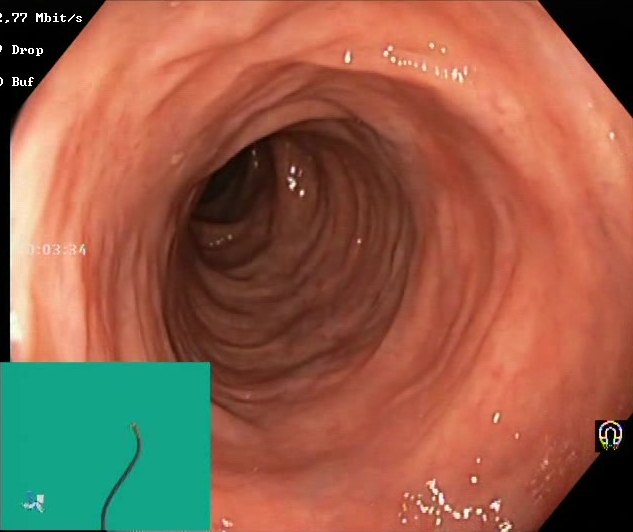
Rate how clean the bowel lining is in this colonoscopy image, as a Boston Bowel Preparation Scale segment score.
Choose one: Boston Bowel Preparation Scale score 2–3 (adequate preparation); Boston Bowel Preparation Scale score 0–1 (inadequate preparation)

Boston Bowel Preparation Scale score 2–3 (adequate preparation)